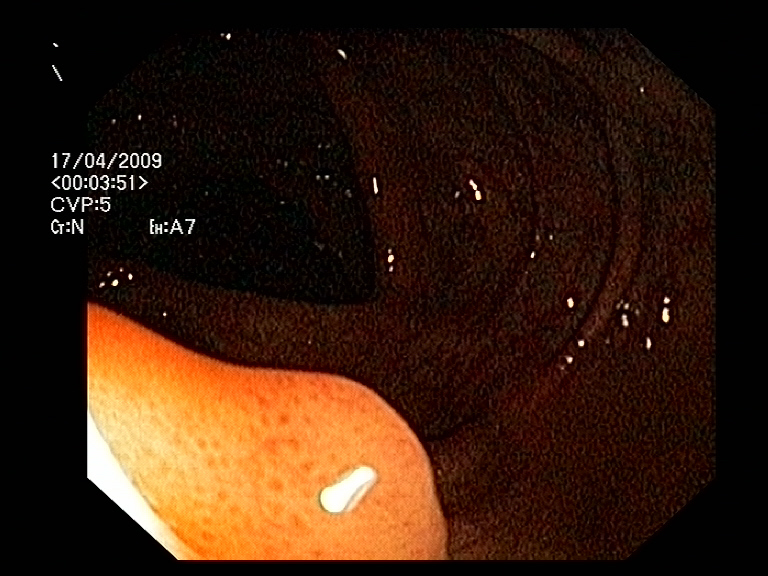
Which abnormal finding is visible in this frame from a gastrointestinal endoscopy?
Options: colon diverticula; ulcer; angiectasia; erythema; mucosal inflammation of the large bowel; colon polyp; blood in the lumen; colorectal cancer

colon polyp